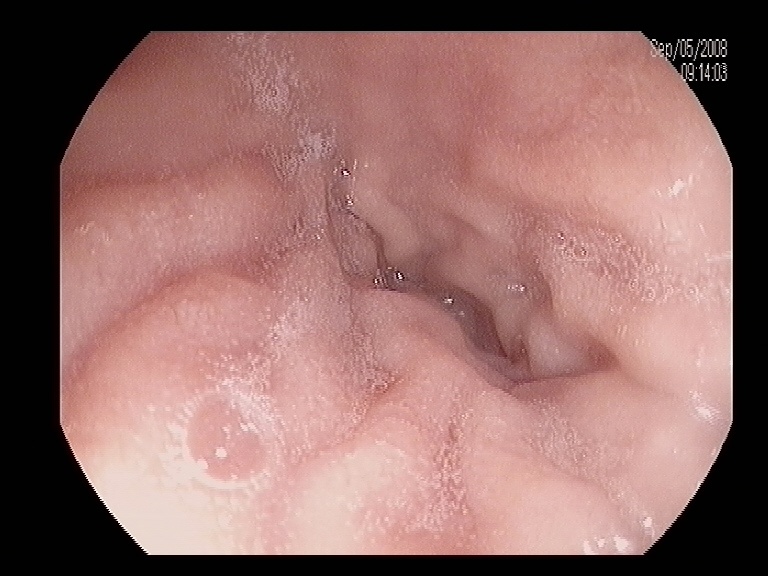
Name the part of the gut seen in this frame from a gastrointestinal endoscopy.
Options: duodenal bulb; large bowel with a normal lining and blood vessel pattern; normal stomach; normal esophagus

normal stomach